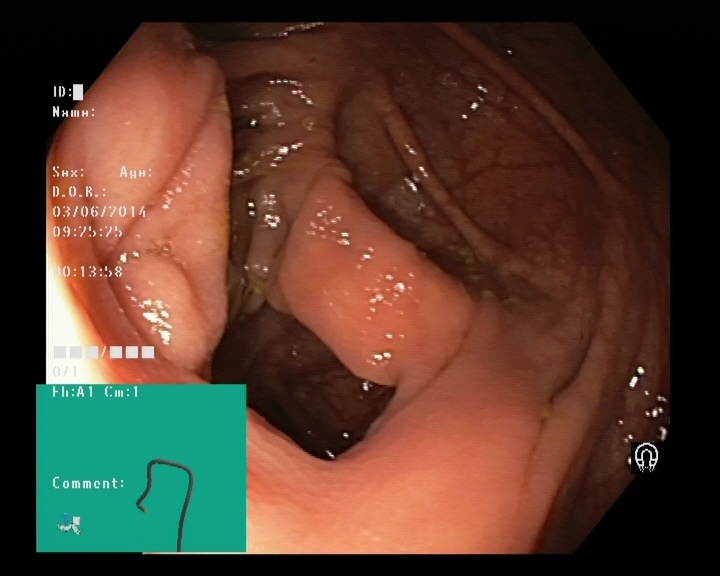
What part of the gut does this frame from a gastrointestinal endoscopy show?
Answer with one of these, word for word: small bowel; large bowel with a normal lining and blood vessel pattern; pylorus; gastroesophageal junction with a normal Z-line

large bowel with a normal lining and blood vessel pattern